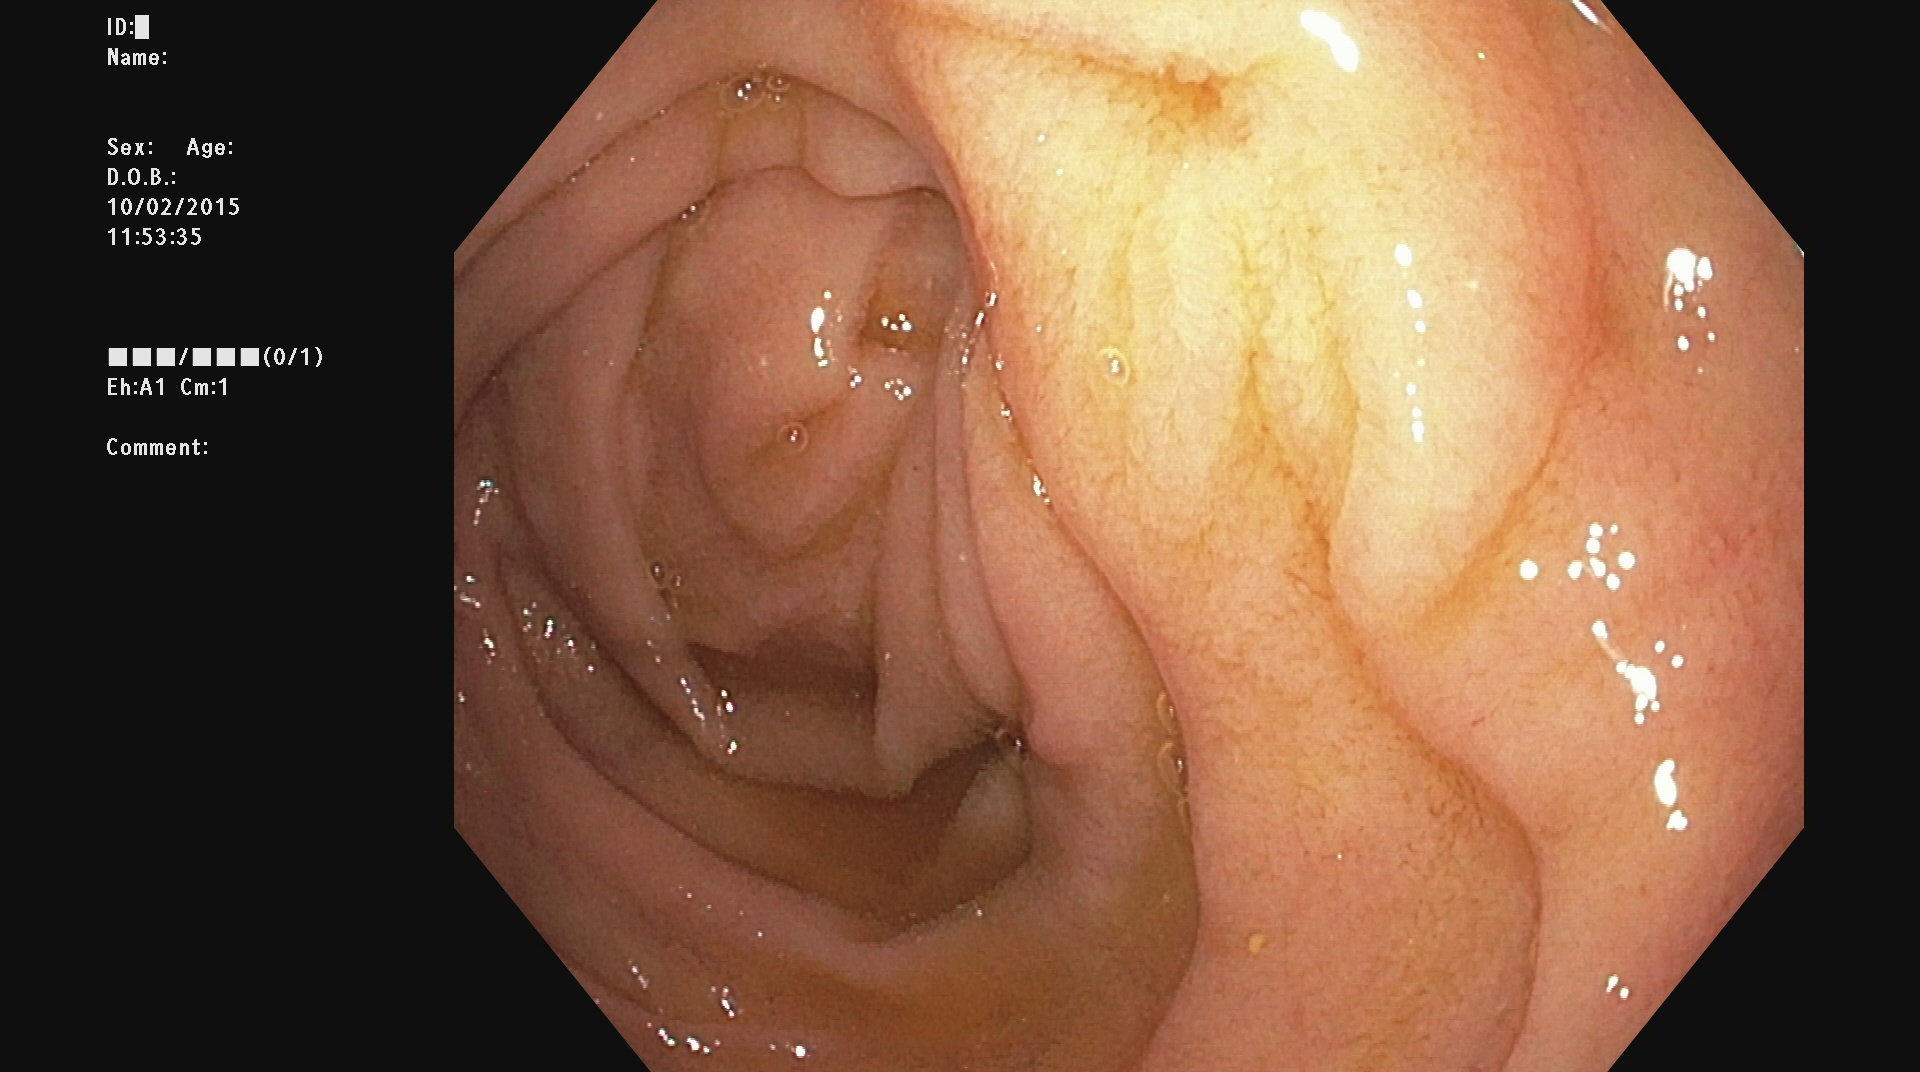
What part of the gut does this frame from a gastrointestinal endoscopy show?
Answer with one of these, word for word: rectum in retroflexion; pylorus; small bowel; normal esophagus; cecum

small bowel